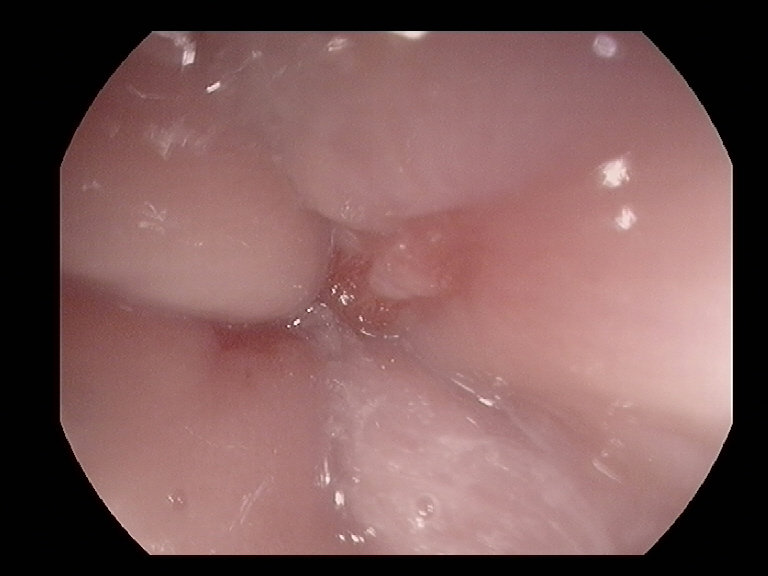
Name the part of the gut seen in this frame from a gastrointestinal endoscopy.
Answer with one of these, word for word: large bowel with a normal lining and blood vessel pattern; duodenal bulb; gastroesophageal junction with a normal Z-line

gastroesophageal junction with a normal Z-line